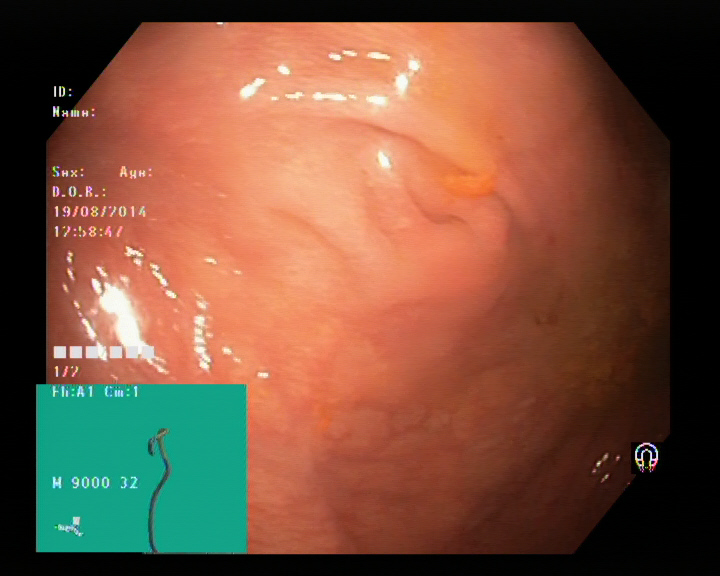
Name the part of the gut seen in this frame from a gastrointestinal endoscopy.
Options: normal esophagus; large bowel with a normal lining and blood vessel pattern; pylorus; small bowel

large bowel with a normal lining and blood vessel pattern